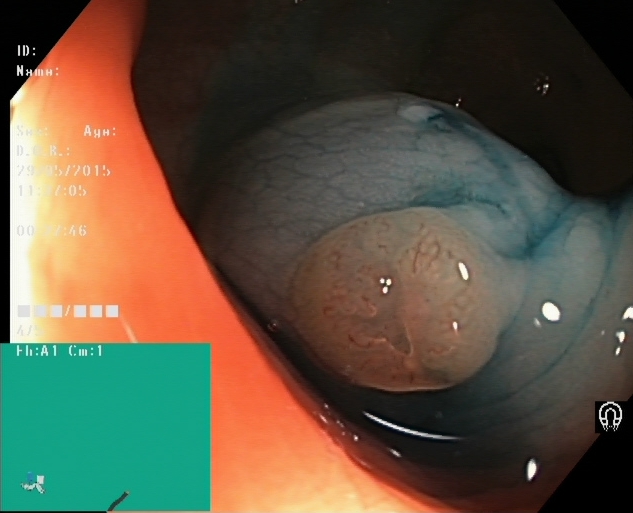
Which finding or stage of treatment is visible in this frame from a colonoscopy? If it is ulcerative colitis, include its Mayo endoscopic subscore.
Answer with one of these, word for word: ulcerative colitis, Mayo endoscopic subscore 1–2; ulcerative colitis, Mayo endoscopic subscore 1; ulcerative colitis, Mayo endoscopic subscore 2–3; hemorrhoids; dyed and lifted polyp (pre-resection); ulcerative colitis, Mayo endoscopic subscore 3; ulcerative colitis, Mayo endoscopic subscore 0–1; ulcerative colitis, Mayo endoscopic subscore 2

dyed and lifted polyp (pre-resection)